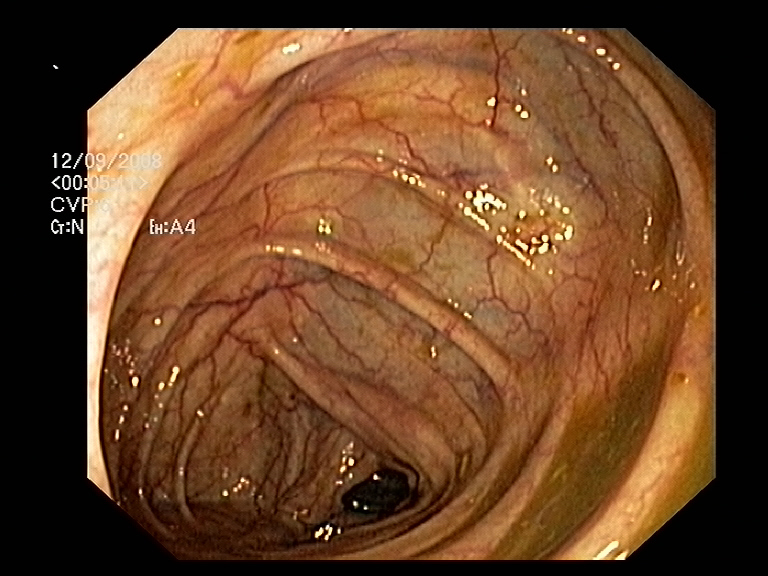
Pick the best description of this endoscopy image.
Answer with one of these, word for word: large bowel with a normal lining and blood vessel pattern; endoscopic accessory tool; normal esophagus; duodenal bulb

large bowel with a normal lining and blood vessel pattern